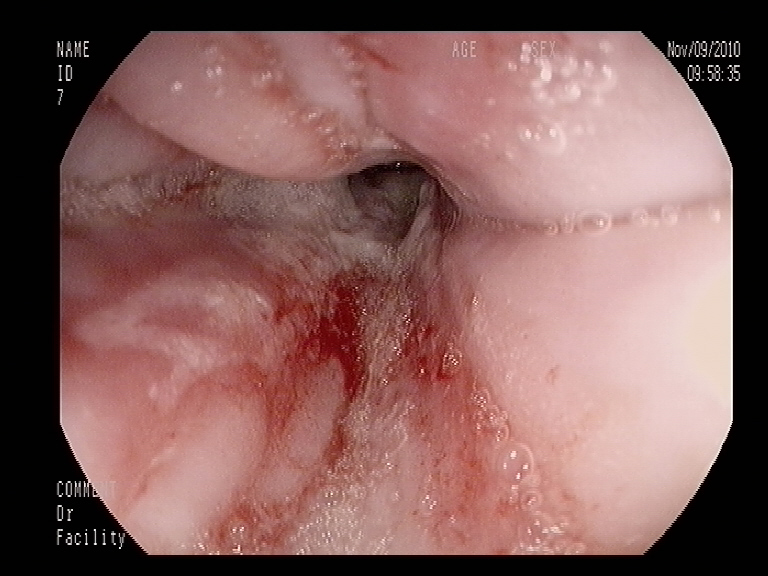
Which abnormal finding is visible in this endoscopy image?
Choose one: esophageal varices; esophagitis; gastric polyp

esophagitis